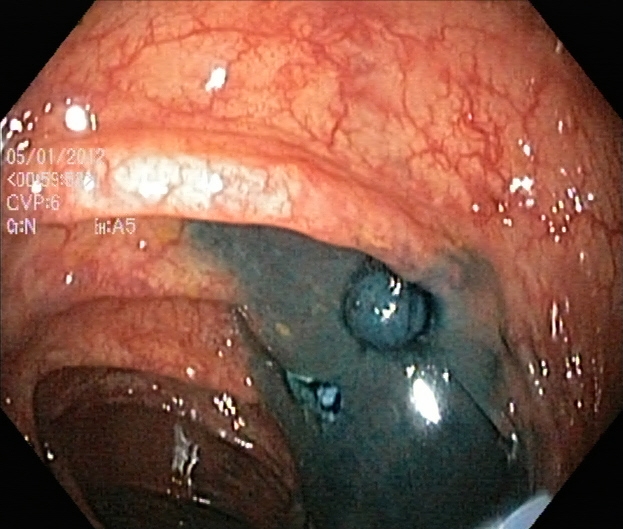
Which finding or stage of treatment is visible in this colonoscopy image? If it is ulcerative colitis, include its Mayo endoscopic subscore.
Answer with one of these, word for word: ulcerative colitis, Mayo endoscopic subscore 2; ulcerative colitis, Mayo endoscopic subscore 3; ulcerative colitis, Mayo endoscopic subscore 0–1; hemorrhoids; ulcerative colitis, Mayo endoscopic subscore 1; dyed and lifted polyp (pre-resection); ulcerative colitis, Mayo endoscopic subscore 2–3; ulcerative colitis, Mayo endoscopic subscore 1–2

dyed and lifted polyp (pre-resection)